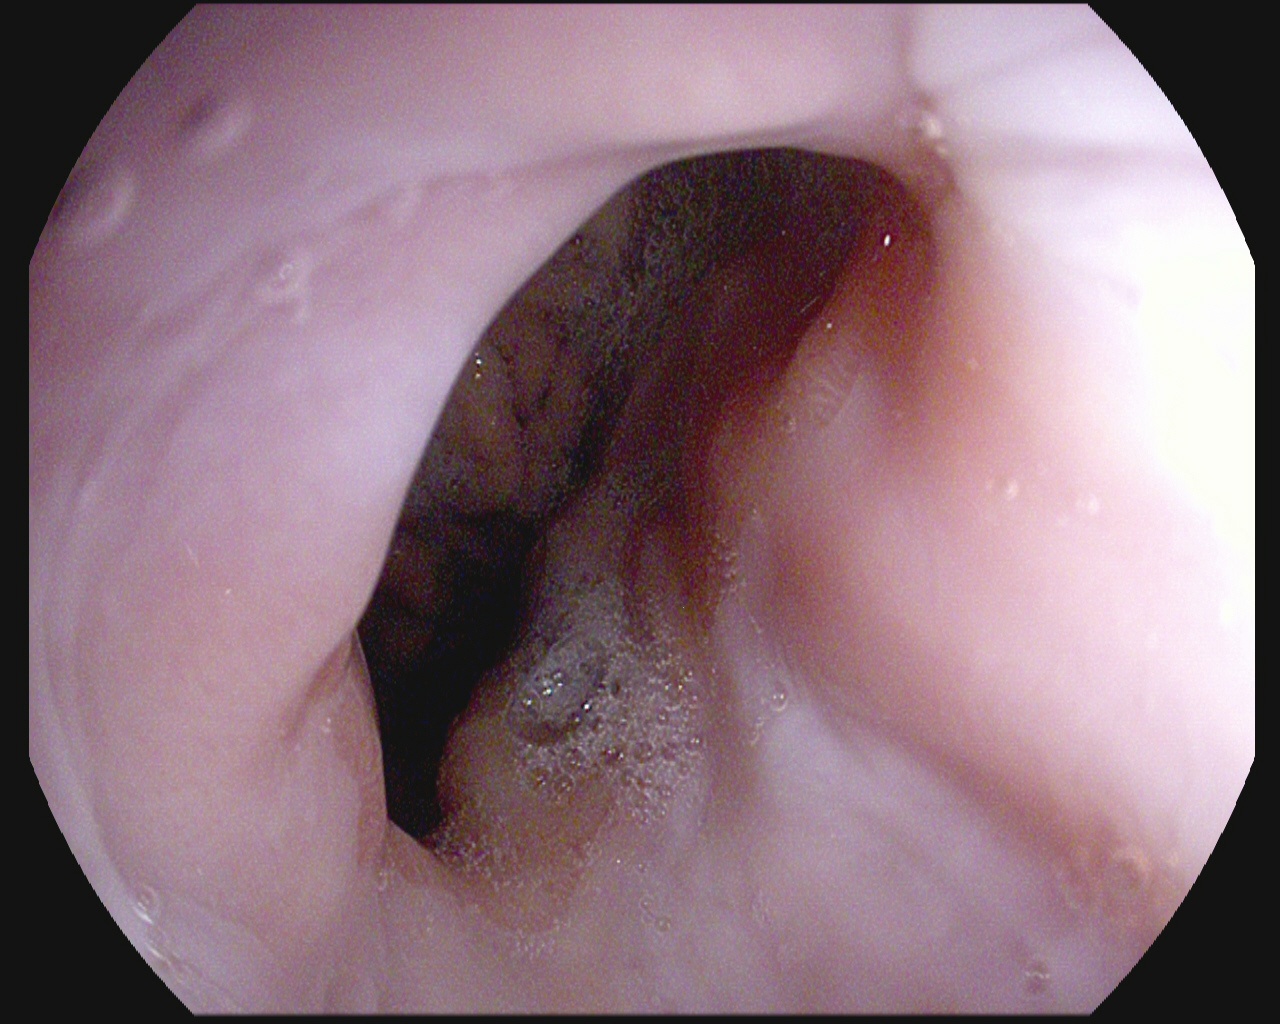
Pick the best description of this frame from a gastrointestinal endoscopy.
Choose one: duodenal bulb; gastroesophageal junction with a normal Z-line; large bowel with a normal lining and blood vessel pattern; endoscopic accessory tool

gastroesophageal junction with a normal Z-line